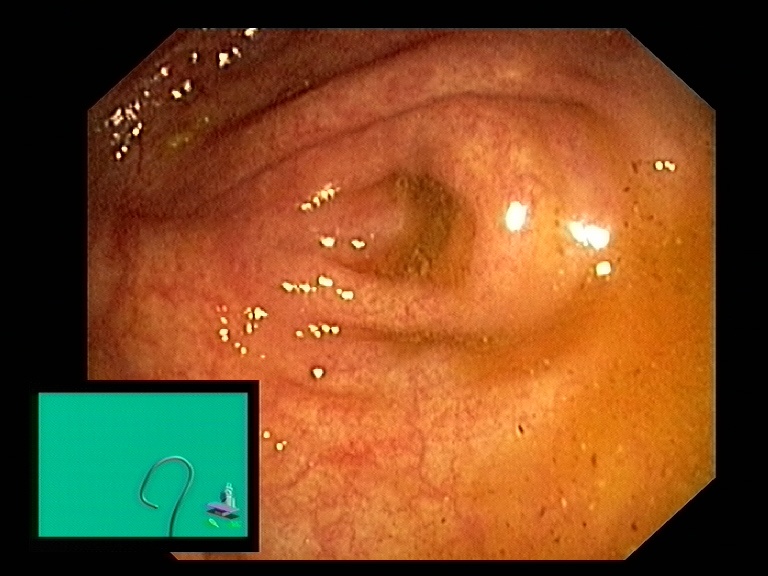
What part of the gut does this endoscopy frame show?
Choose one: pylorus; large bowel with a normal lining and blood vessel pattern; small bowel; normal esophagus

large bowel with a normal lining and blood vessel pattern